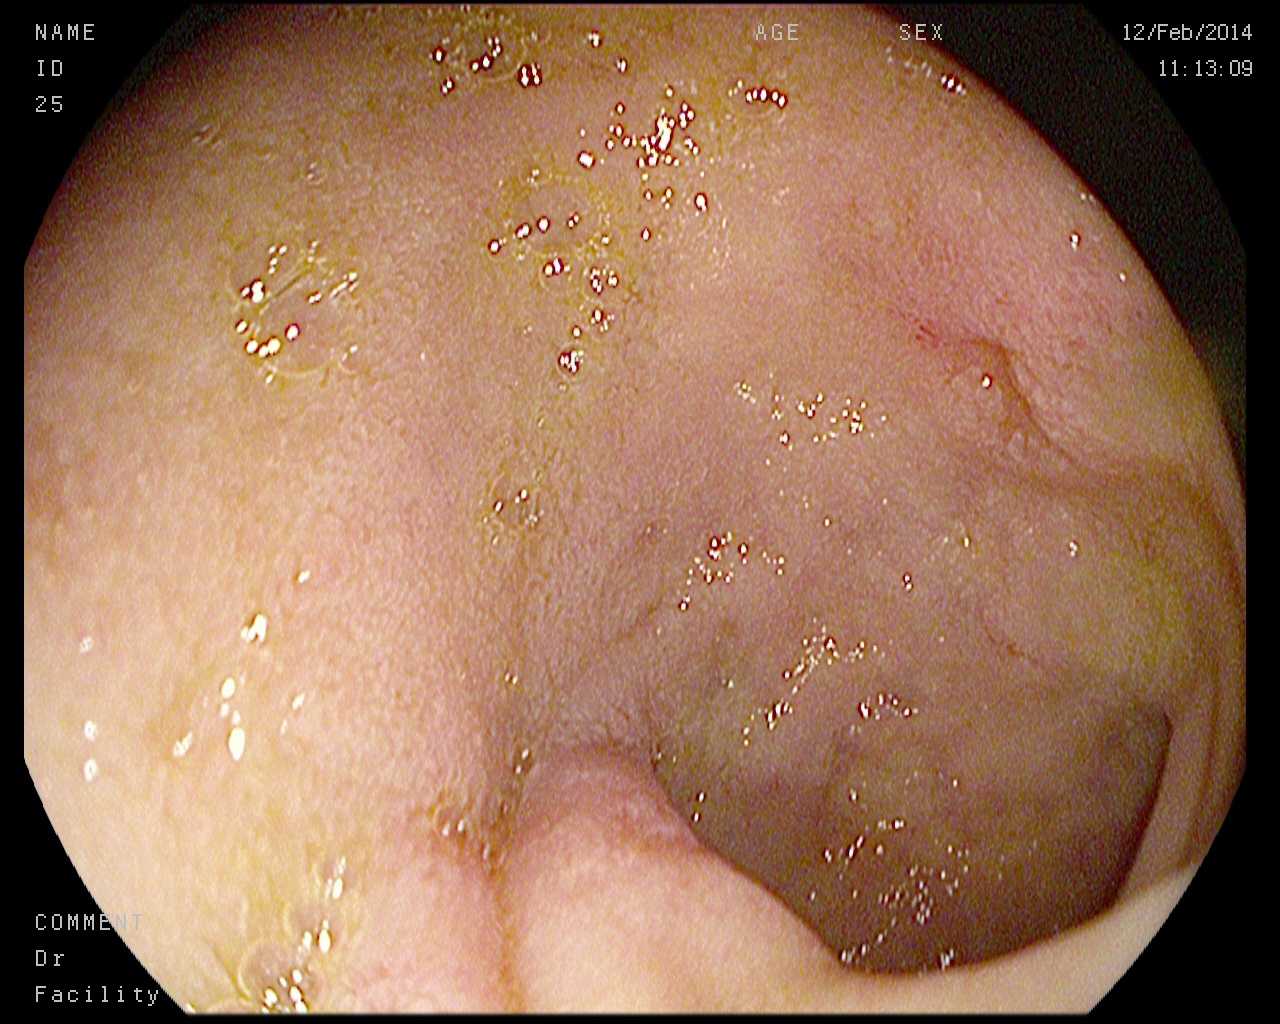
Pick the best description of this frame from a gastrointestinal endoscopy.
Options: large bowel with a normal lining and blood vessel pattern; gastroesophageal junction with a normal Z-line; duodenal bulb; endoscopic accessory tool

duodenal bulb